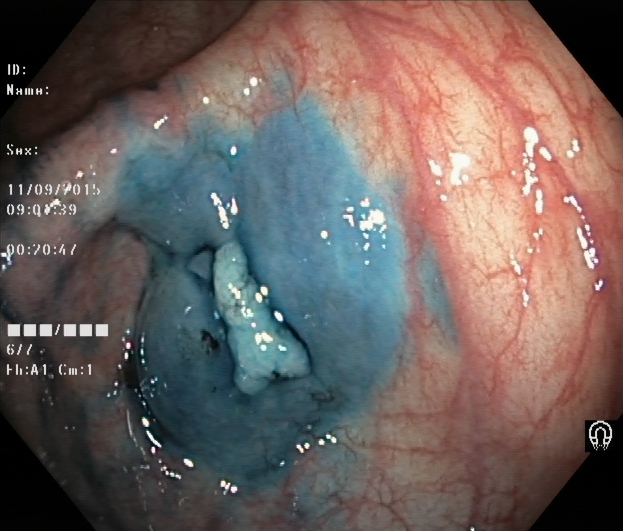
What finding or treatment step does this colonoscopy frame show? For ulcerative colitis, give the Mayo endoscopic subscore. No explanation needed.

dyed and lifted polyp (pre-resection)